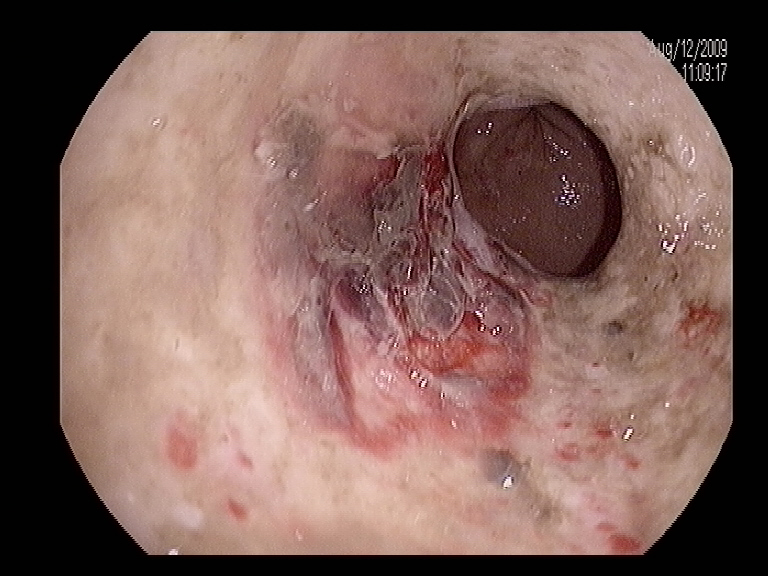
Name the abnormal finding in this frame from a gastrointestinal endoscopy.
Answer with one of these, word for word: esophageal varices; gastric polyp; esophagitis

esophagitis